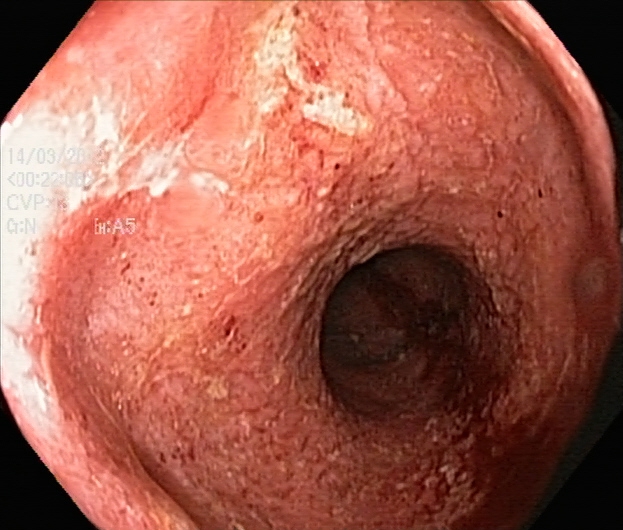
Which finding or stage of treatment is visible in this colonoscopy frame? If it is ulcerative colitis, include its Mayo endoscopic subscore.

ulcerative colitis, Mayo endoscopic subscore 2